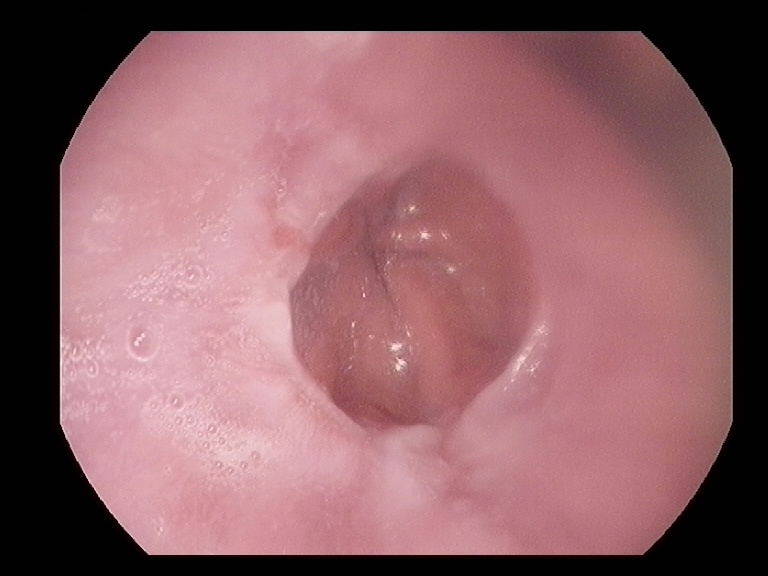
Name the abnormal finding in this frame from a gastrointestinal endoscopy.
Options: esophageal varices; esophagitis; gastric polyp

esophagitis